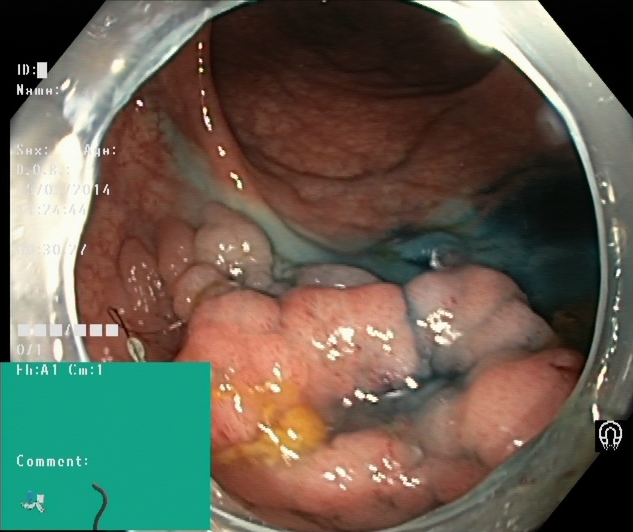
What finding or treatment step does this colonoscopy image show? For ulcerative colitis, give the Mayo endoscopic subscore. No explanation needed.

dyed and lifted polyp (pre-resection)